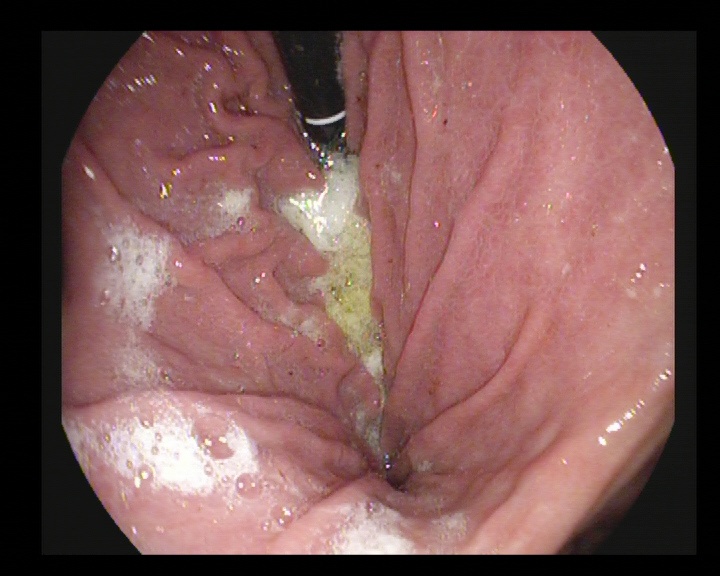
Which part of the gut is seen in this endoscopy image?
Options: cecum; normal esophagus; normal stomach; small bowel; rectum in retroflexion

normal stomach